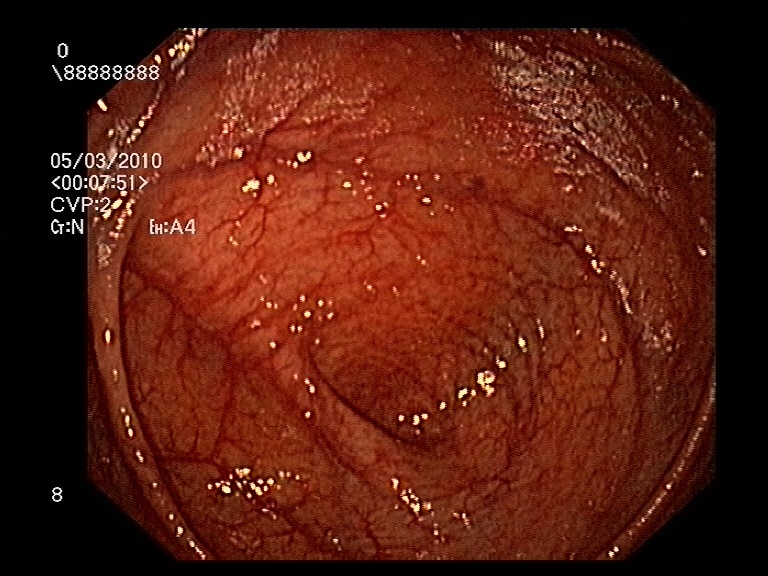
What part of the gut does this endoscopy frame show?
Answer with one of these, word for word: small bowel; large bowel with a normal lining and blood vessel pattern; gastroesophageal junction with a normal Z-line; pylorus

large bowel with a normal lining and blood vessel pattern